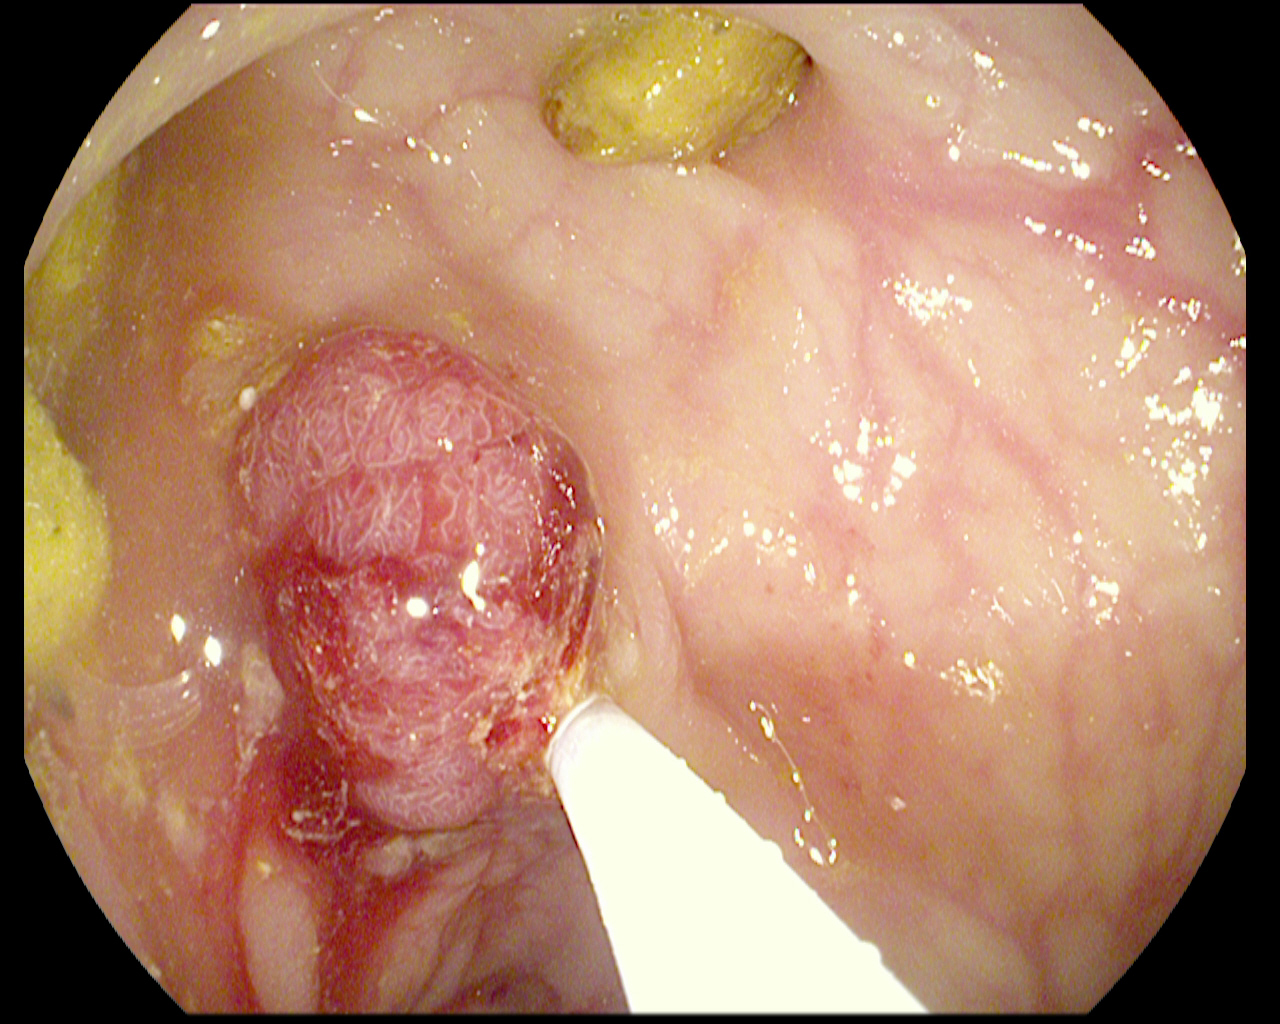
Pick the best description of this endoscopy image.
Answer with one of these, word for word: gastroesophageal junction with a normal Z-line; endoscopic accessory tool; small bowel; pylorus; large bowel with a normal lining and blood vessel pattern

endoscopic accessory tool